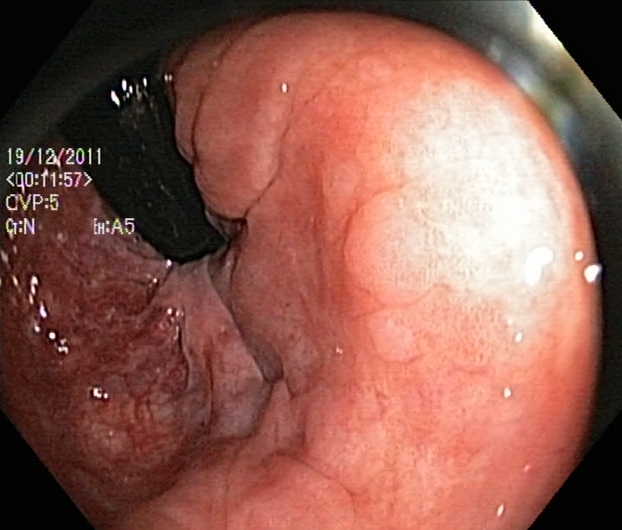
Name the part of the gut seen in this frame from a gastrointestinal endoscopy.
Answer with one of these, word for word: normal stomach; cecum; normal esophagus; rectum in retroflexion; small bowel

rectum in retroflexion